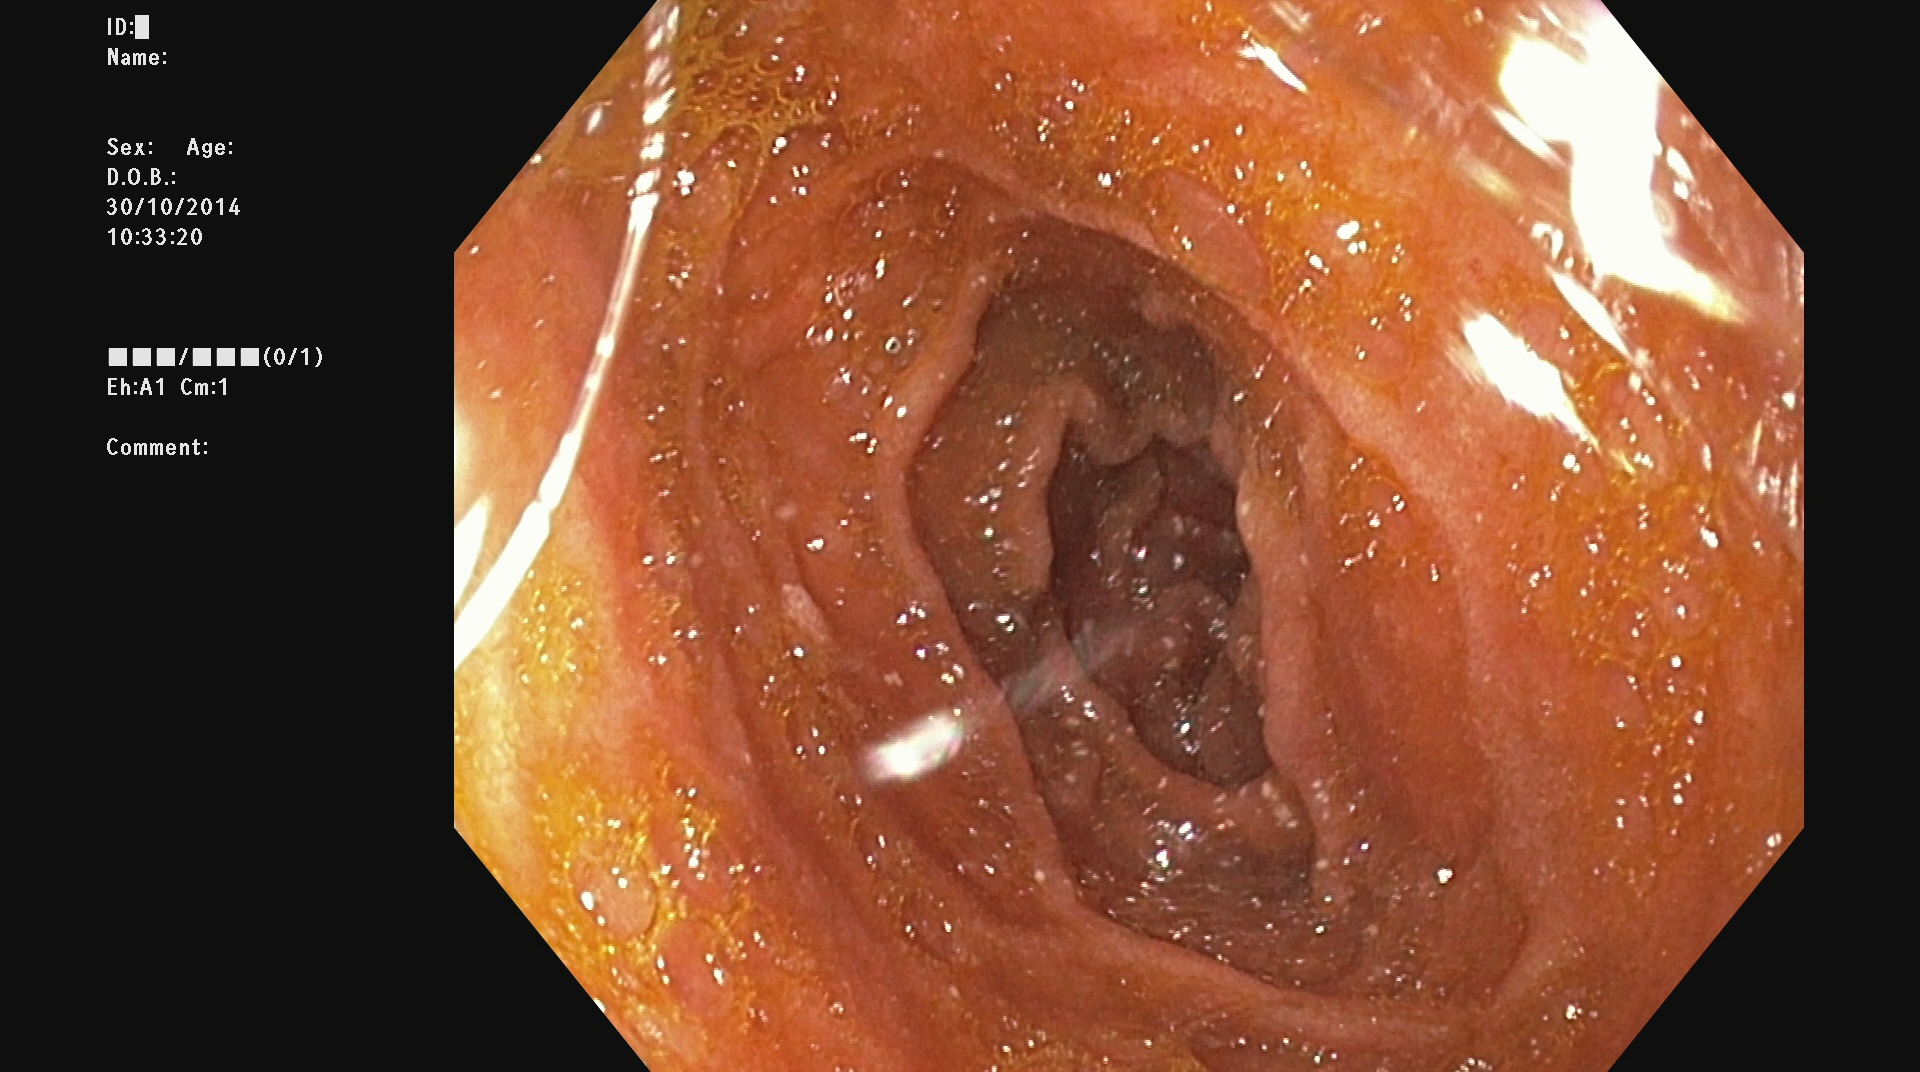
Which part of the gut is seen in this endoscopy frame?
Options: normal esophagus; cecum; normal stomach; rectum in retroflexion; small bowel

small bowel